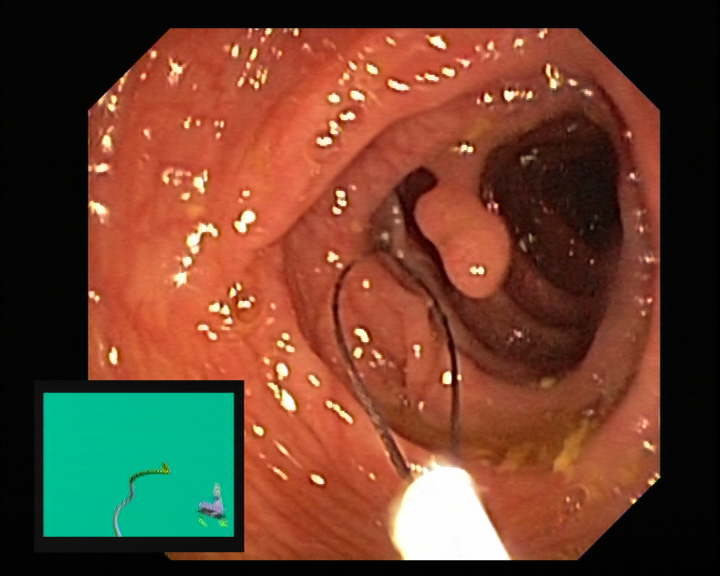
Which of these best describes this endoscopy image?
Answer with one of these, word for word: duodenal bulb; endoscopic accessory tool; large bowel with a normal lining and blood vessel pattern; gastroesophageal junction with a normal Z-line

endoscopic accessory tool